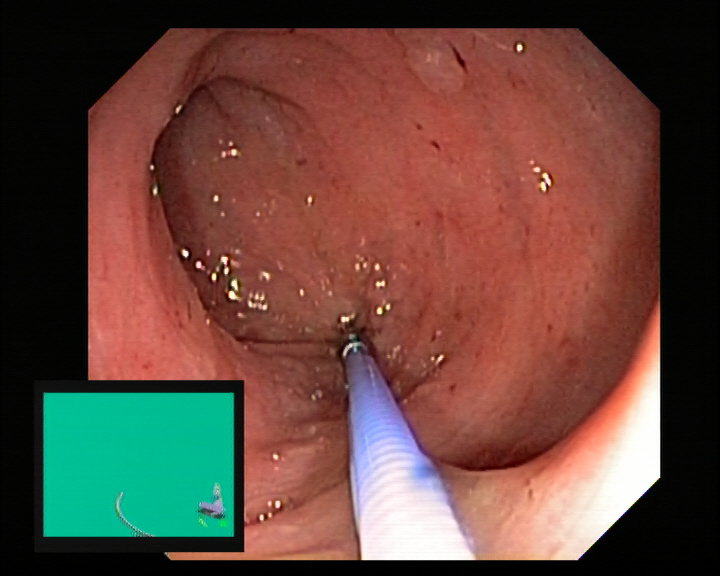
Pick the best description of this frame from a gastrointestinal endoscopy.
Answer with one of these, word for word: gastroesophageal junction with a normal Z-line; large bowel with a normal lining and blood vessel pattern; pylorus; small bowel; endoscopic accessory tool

endoscopic accessory tool